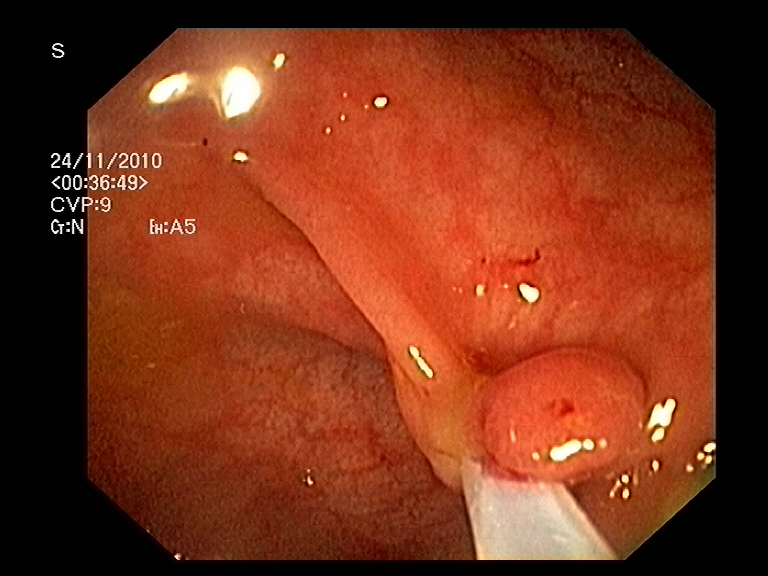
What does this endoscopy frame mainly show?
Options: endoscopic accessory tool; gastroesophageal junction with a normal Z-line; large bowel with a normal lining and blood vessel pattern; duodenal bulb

endoscopic accessory tool